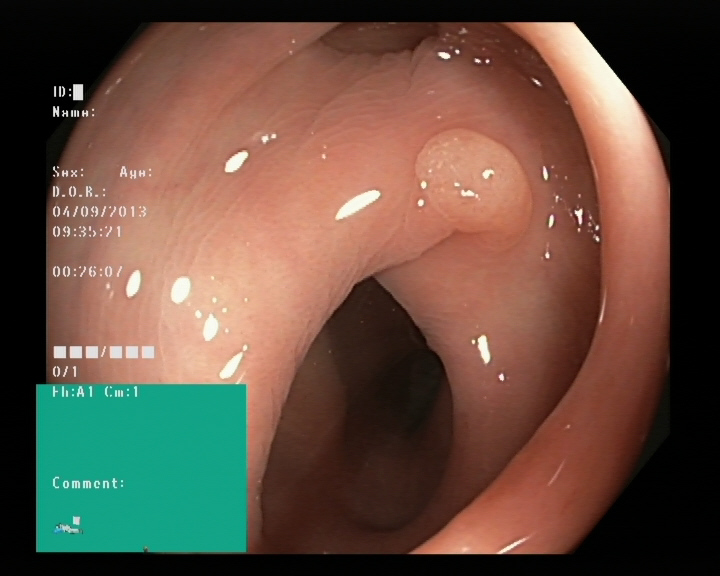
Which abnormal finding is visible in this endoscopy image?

colon polyp